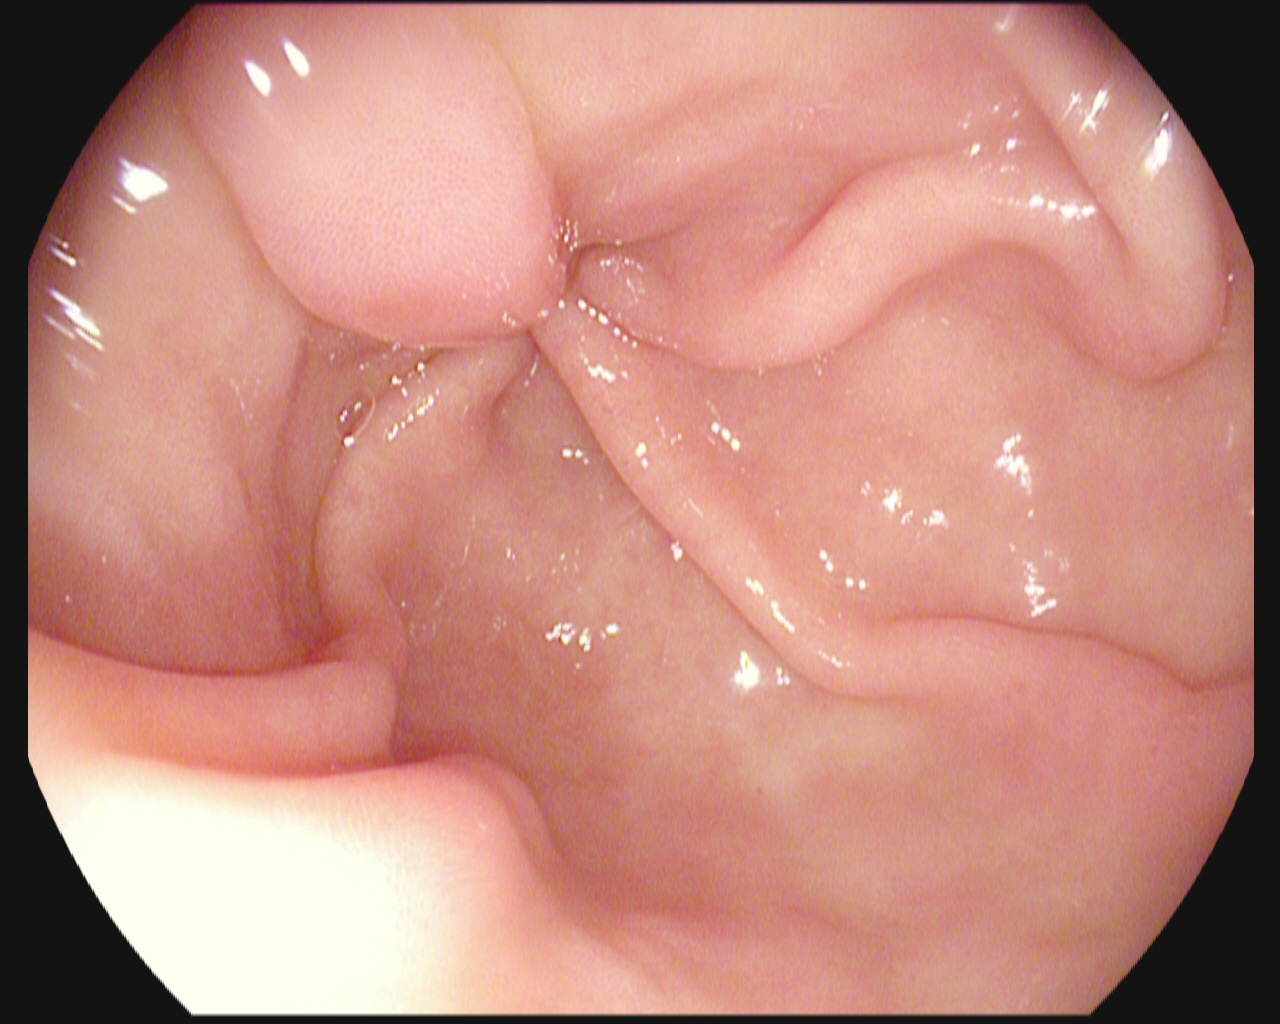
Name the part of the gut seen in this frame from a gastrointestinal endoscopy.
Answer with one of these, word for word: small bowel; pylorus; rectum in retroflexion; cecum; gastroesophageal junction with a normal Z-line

pylorus